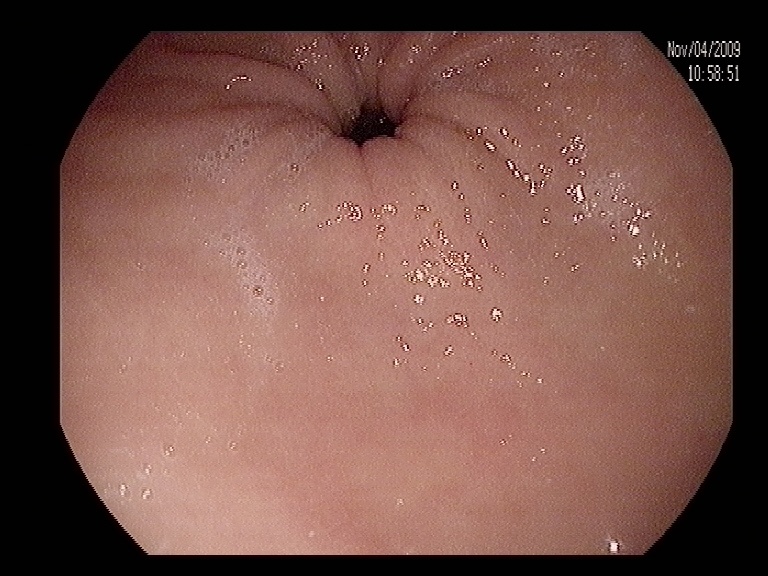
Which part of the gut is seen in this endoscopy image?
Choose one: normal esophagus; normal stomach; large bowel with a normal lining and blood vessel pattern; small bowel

normal stomach